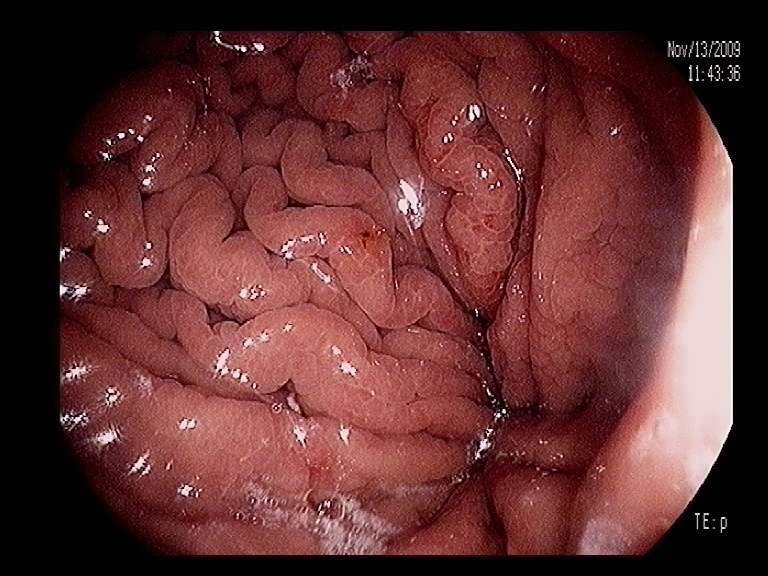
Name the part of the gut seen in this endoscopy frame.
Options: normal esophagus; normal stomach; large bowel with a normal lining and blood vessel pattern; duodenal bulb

normal stomach